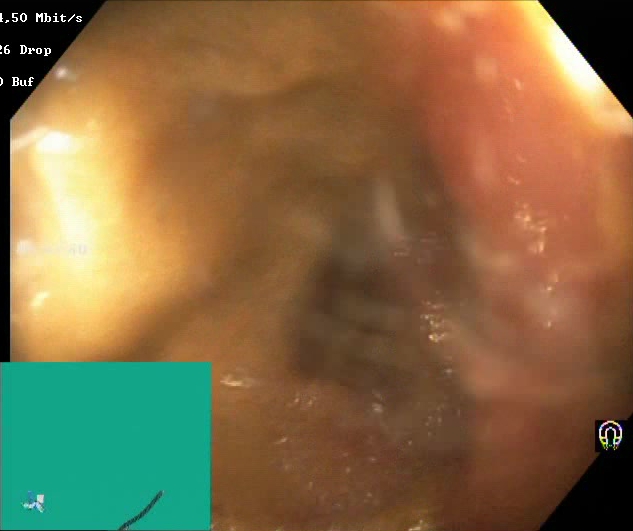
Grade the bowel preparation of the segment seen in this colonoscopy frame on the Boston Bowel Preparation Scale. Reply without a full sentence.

Boston Bowel Preparation Scale score 0–1 (inadequate preparation)